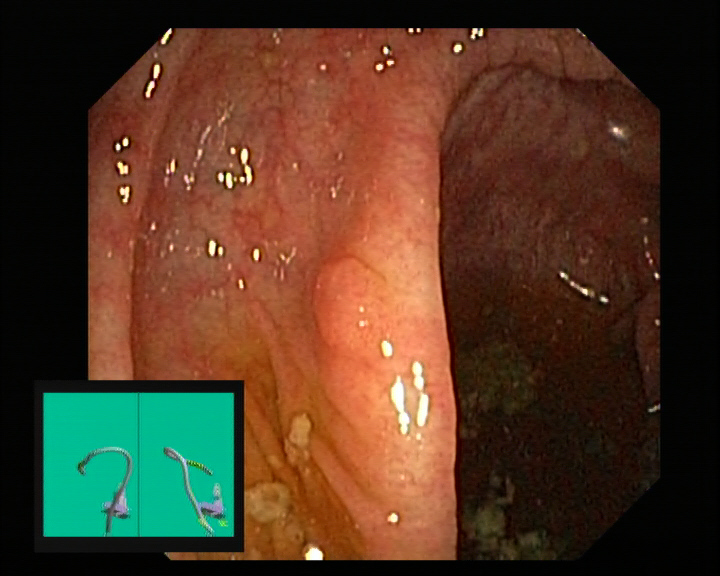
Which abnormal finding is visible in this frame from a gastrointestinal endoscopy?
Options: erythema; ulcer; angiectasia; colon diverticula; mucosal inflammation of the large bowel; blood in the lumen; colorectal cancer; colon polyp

colon polyp